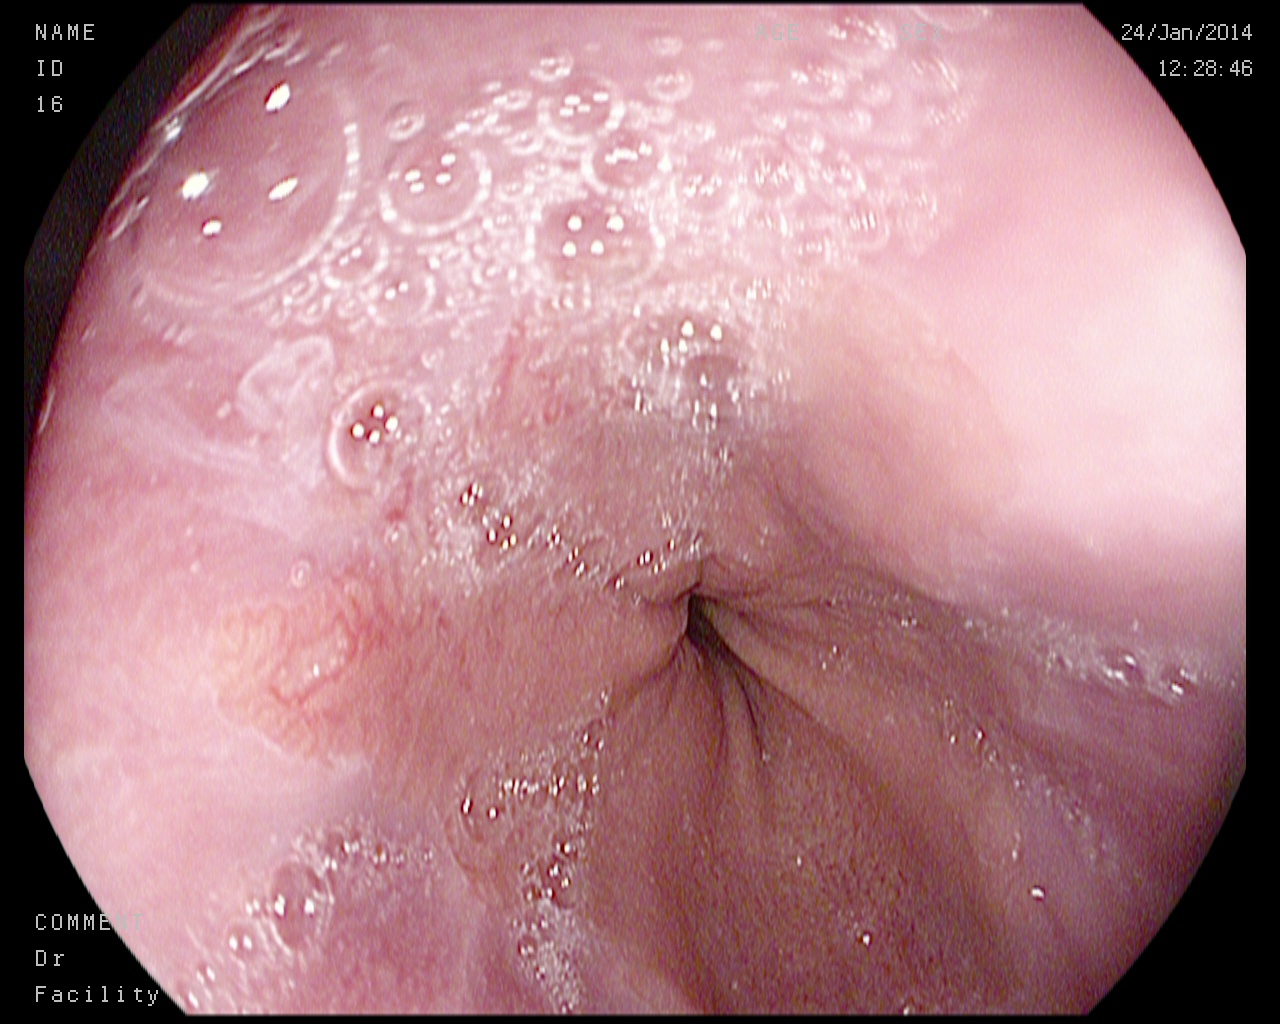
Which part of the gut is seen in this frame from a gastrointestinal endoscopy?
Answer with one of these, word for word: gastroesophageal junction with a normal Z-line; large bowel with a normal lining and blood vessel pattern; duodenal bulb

gastroesophageal junction with a normal Z-line